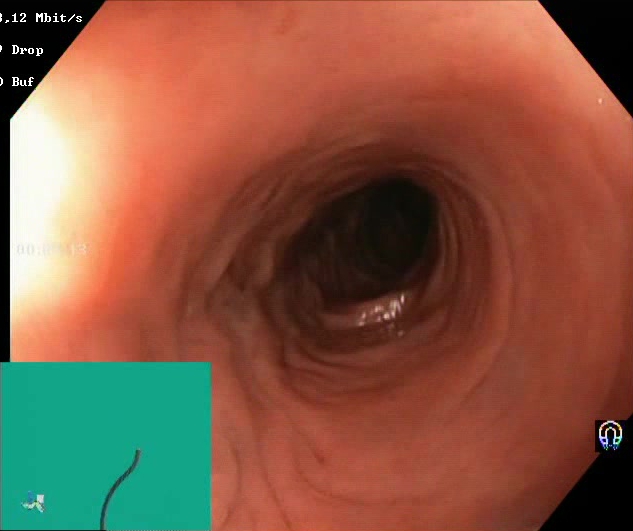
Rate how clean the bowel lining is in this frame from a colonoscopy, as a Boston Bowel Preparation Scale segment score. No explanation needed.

Boston Bowel Preparation Scale score 2–3 (adequate preparation)